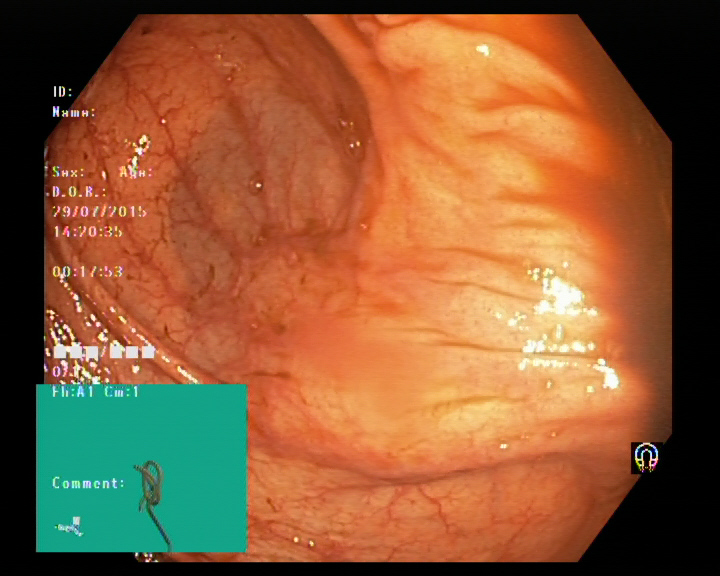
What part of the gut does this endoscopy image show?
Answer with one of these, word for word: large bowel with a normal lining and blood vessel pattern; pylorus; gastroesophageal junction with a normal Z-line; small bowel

large bowel with a normal lining and blood vessel pattern